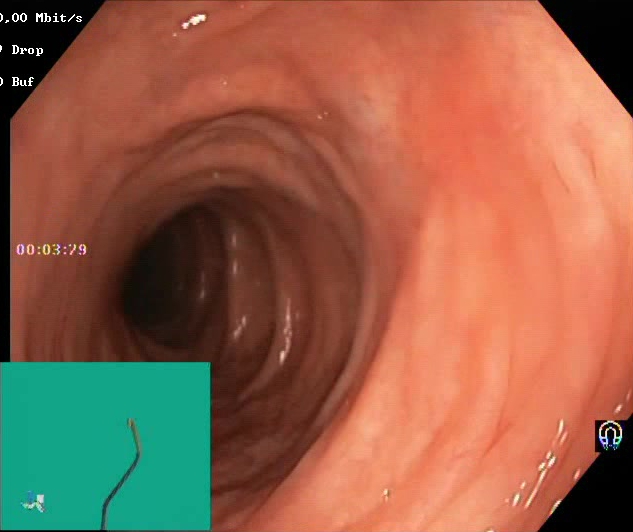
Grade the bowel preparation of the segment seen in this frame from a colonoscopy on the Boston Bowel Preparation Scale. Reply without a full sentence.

Boston Bowel Preparation Scale score 2–3 (adequate preparation)